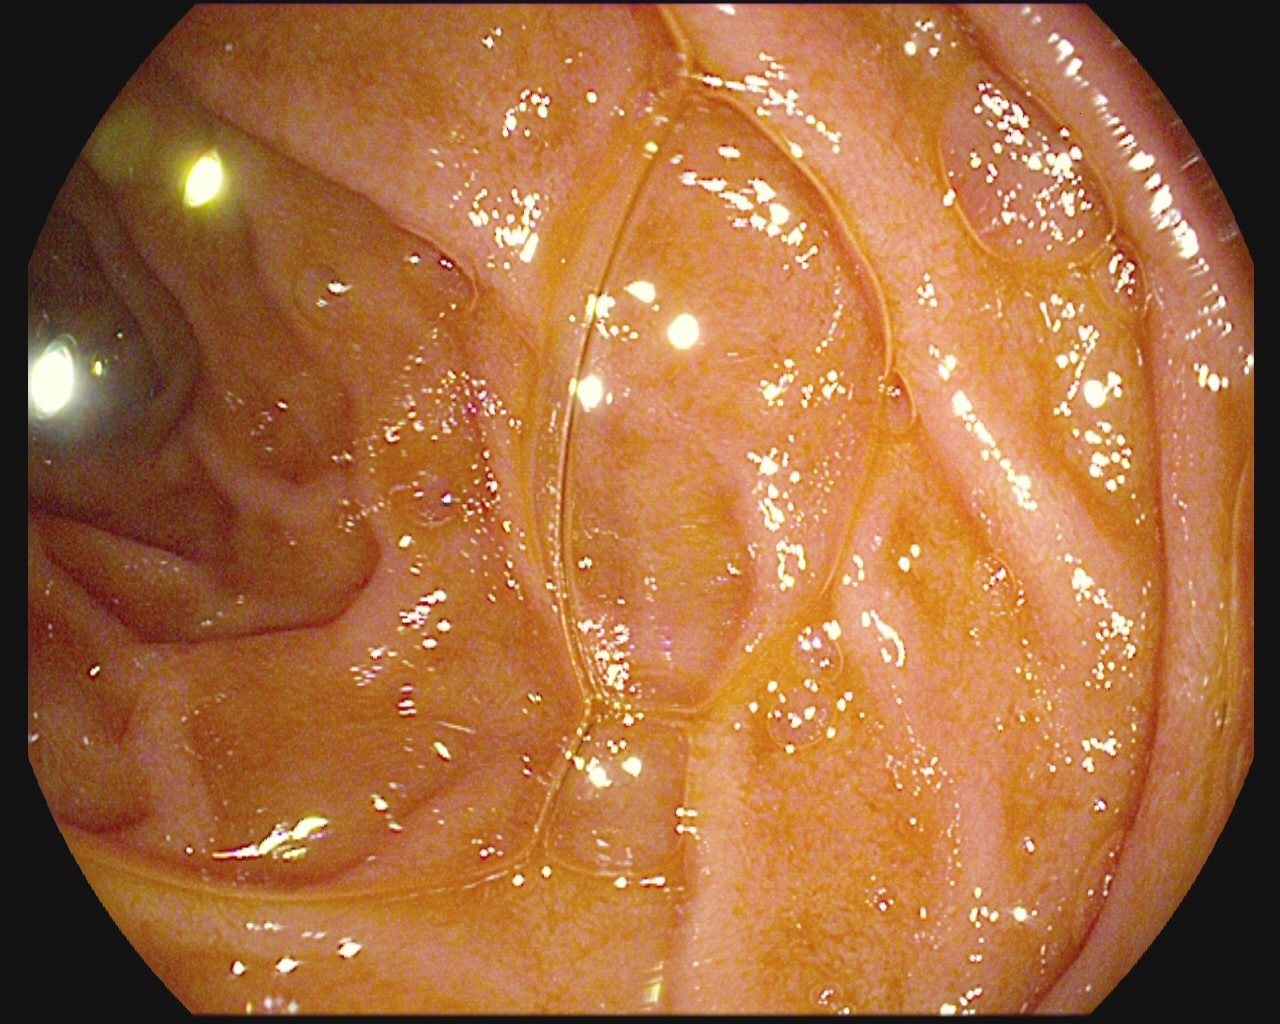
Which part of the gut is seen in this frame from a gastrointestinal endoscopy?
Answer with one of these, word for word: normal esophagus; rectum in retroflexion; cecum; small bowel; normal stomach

small bowel